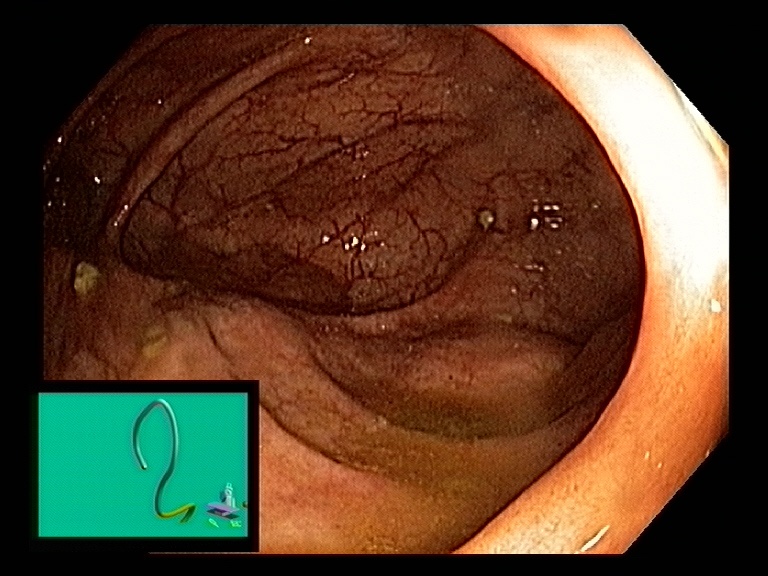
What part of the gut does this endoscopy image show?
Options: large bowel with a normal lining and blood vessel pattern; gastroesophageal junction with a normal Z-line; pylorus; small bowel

large bowel with a normal lining and blood vessel pattern